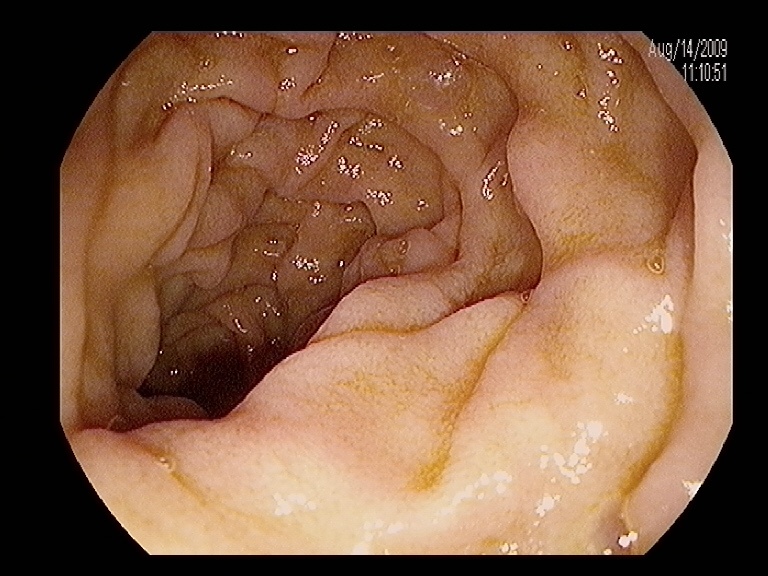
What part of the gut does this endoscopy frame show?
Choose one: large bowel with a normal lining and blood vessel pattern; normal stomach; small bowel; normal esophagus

small bowel